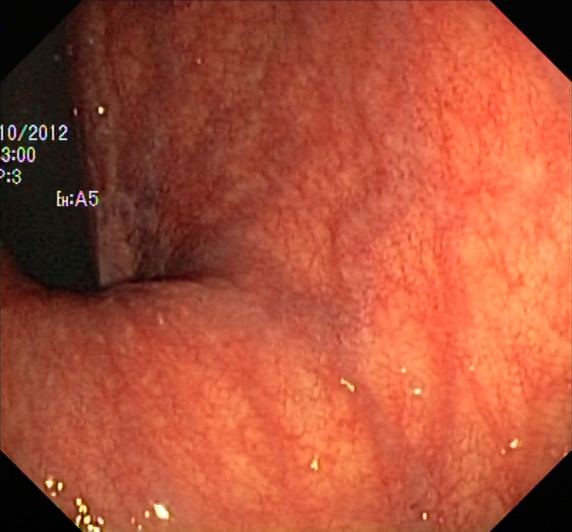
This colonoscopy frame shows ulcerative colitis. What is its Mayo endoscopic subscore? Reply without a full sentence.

ulcerative colitis, Mayo endoscopic subscore 0–1